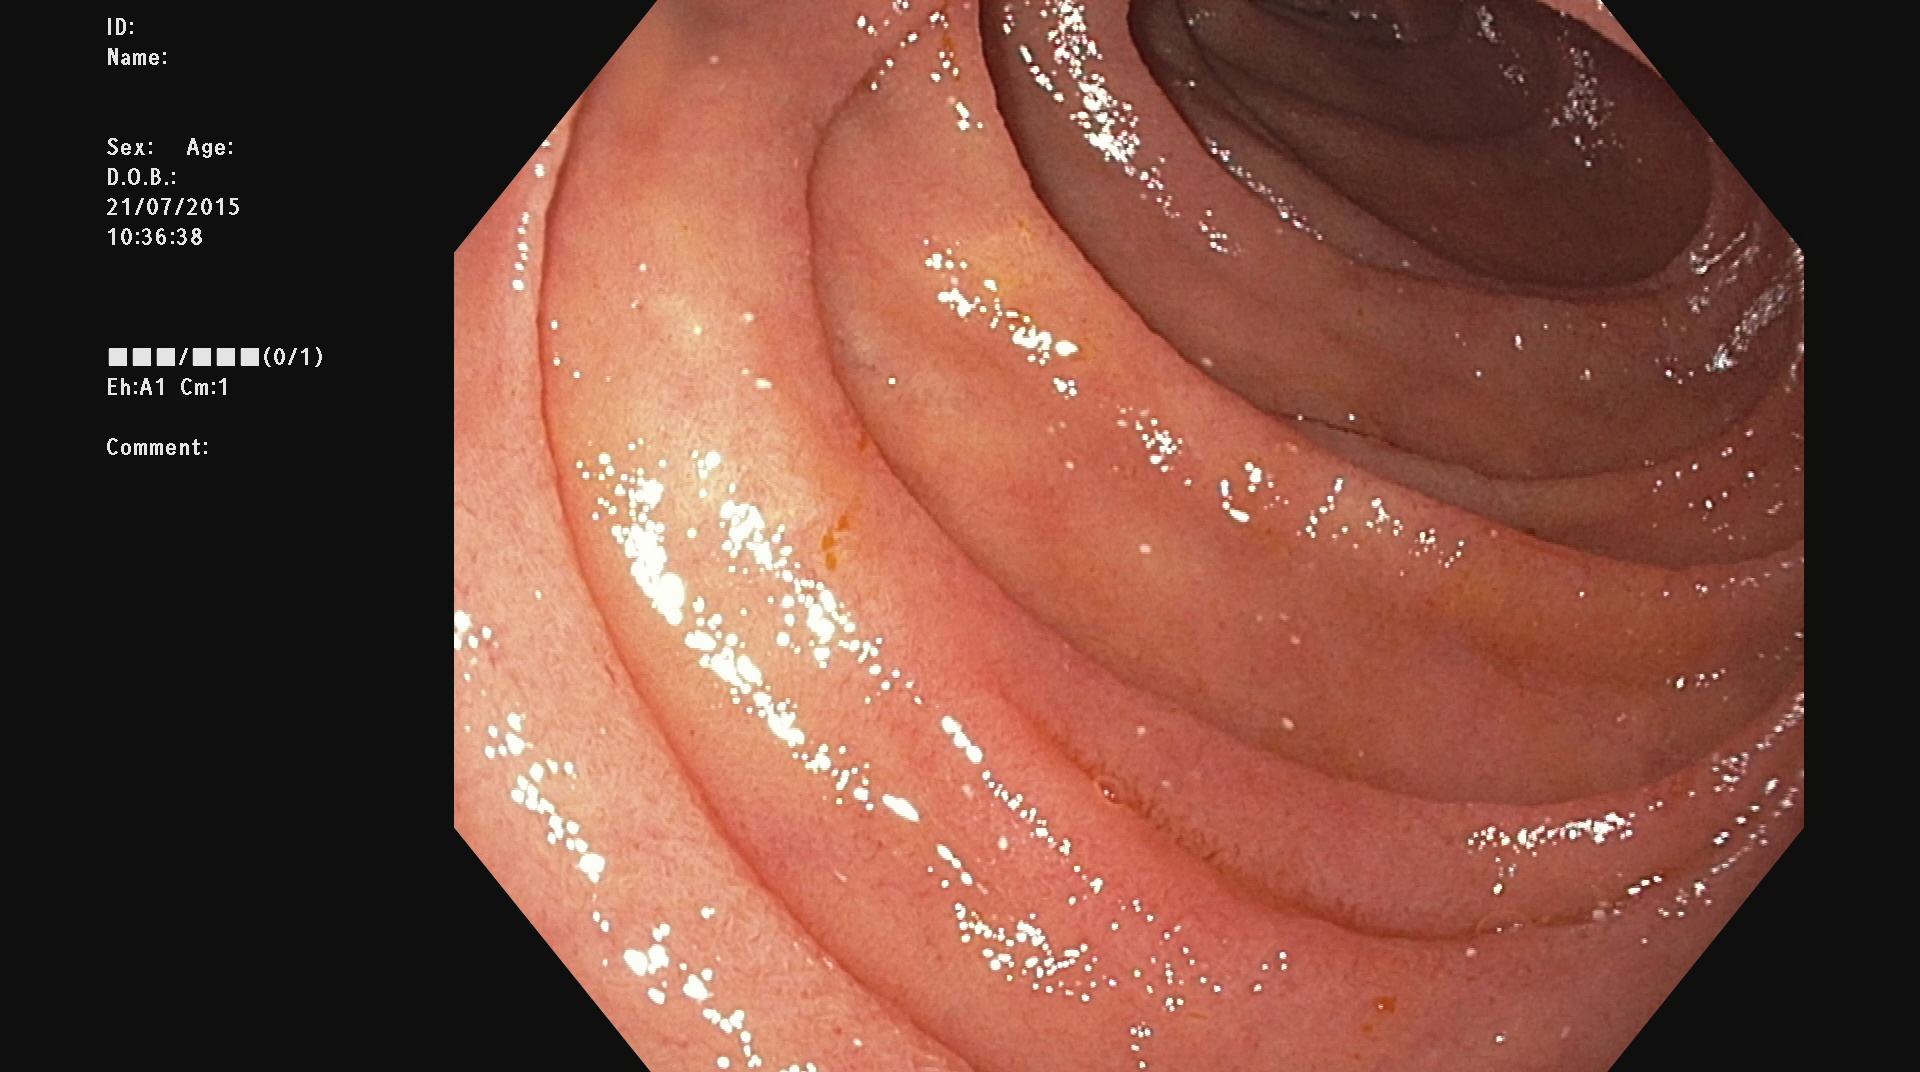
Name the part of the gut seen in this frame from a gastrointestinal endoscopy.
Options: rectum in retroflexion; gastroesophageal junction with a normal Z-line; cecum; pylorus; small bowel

small bowel